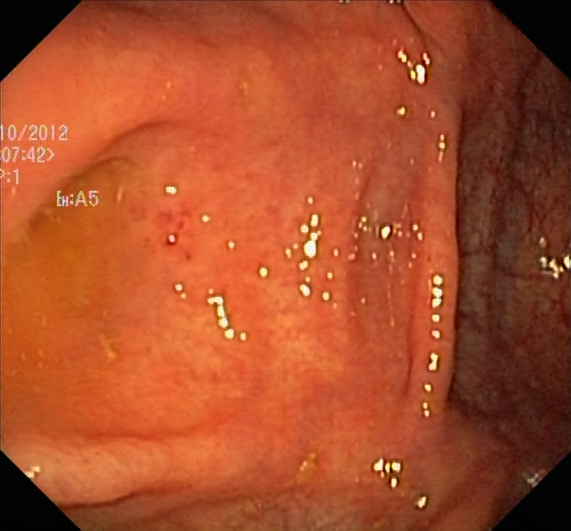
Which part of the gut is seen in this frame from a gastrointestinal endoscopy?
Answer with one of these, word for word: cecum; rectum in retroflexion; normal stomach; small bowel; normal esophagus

cecum